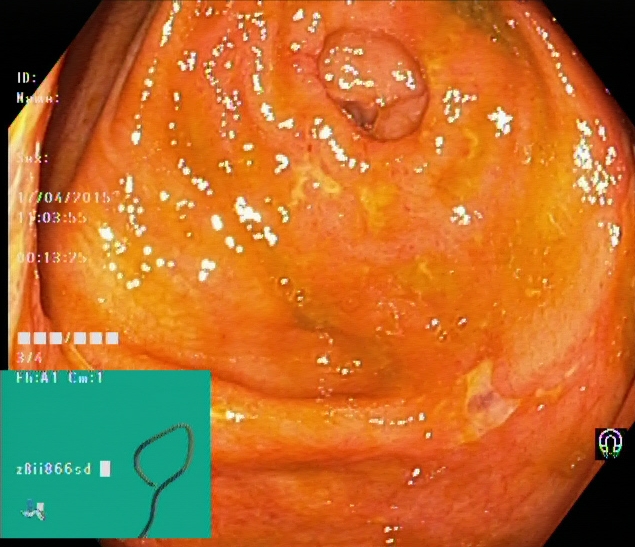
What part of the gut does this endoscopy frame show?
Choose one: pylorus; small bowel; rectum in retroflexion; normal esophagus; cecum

cecum